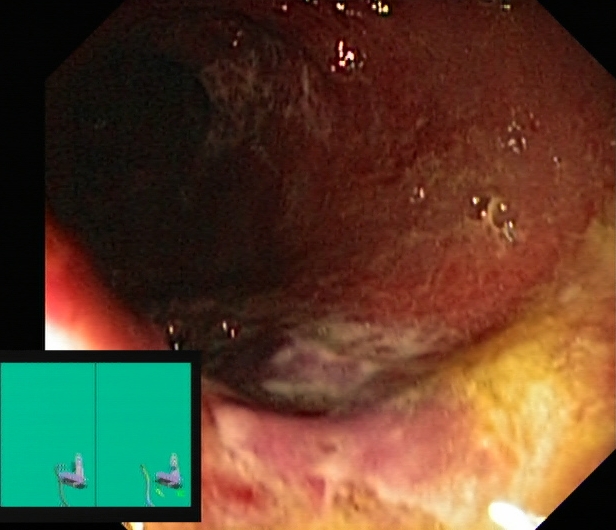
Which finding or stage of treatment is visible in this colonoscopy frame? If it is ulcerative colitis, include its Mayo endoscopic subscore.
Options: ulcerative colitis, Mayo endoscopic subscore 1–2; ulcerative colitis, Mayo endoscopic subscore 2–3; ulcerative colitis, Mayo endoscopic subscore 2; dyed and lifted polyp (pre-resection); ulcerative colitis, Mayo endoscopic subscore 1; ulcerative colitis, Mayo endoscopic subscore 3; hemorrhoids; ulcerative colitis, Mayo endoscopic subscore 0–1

ulcerative colitis, Mayo endoscopic subscore 2